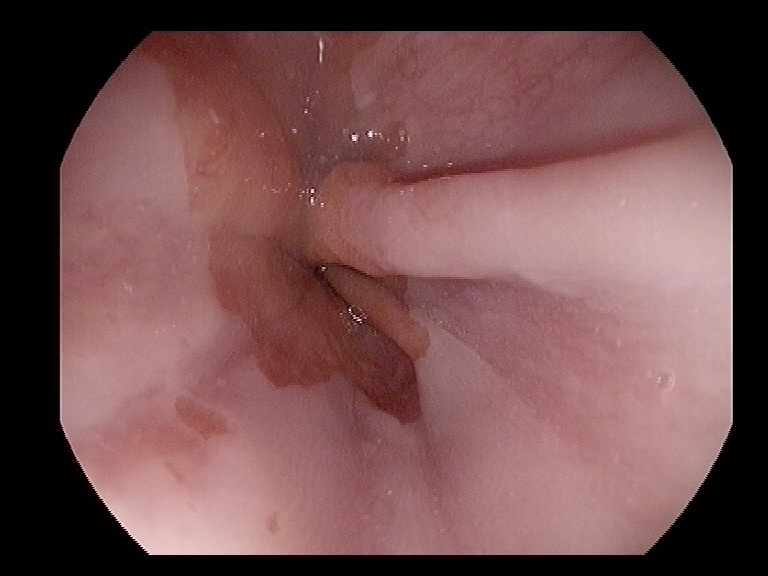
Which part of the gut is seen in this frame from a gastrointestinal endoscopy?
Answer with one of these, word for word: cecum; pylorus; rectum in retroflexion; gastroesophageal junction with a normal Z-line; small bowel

gastroesophageal junction with a normal Z-line